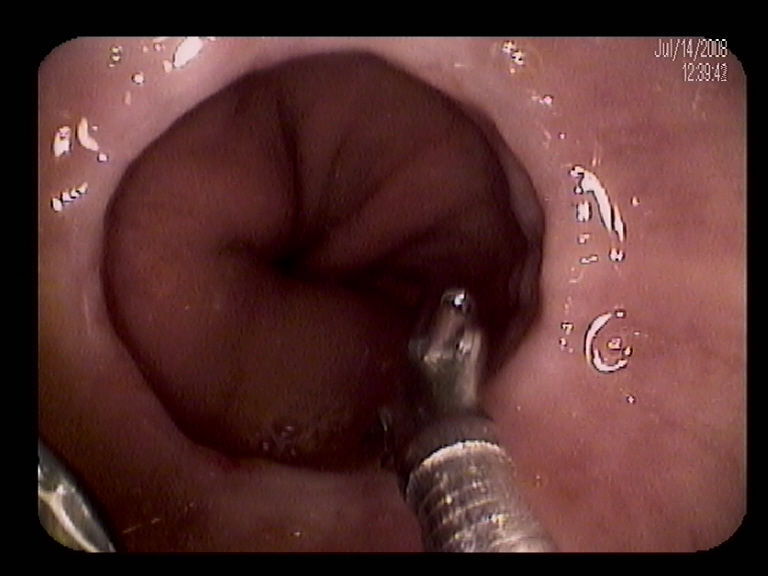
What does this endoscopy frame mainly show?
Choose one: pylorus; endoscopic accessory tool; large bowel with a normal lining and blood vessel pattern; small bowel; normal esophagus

endoscopic accessory tool